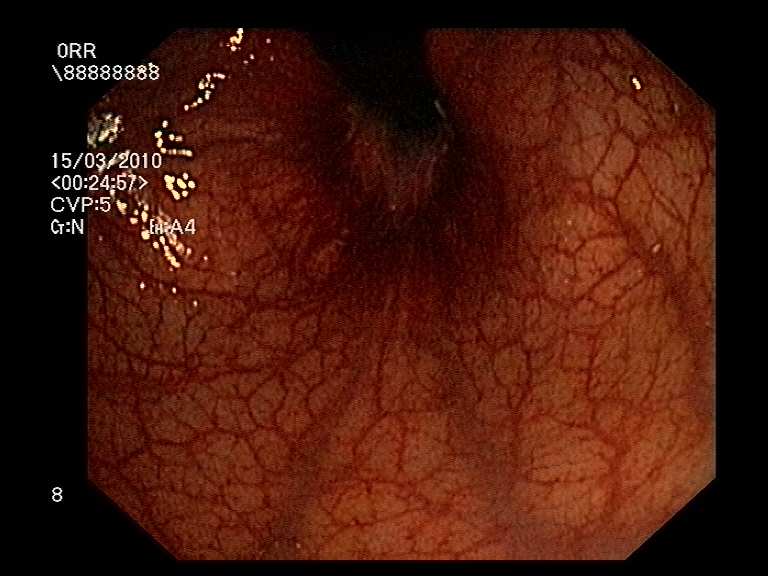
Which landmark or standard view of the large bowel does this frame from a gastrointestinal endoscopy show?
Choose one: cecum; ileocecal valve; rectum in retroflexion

rectum in retroflexion